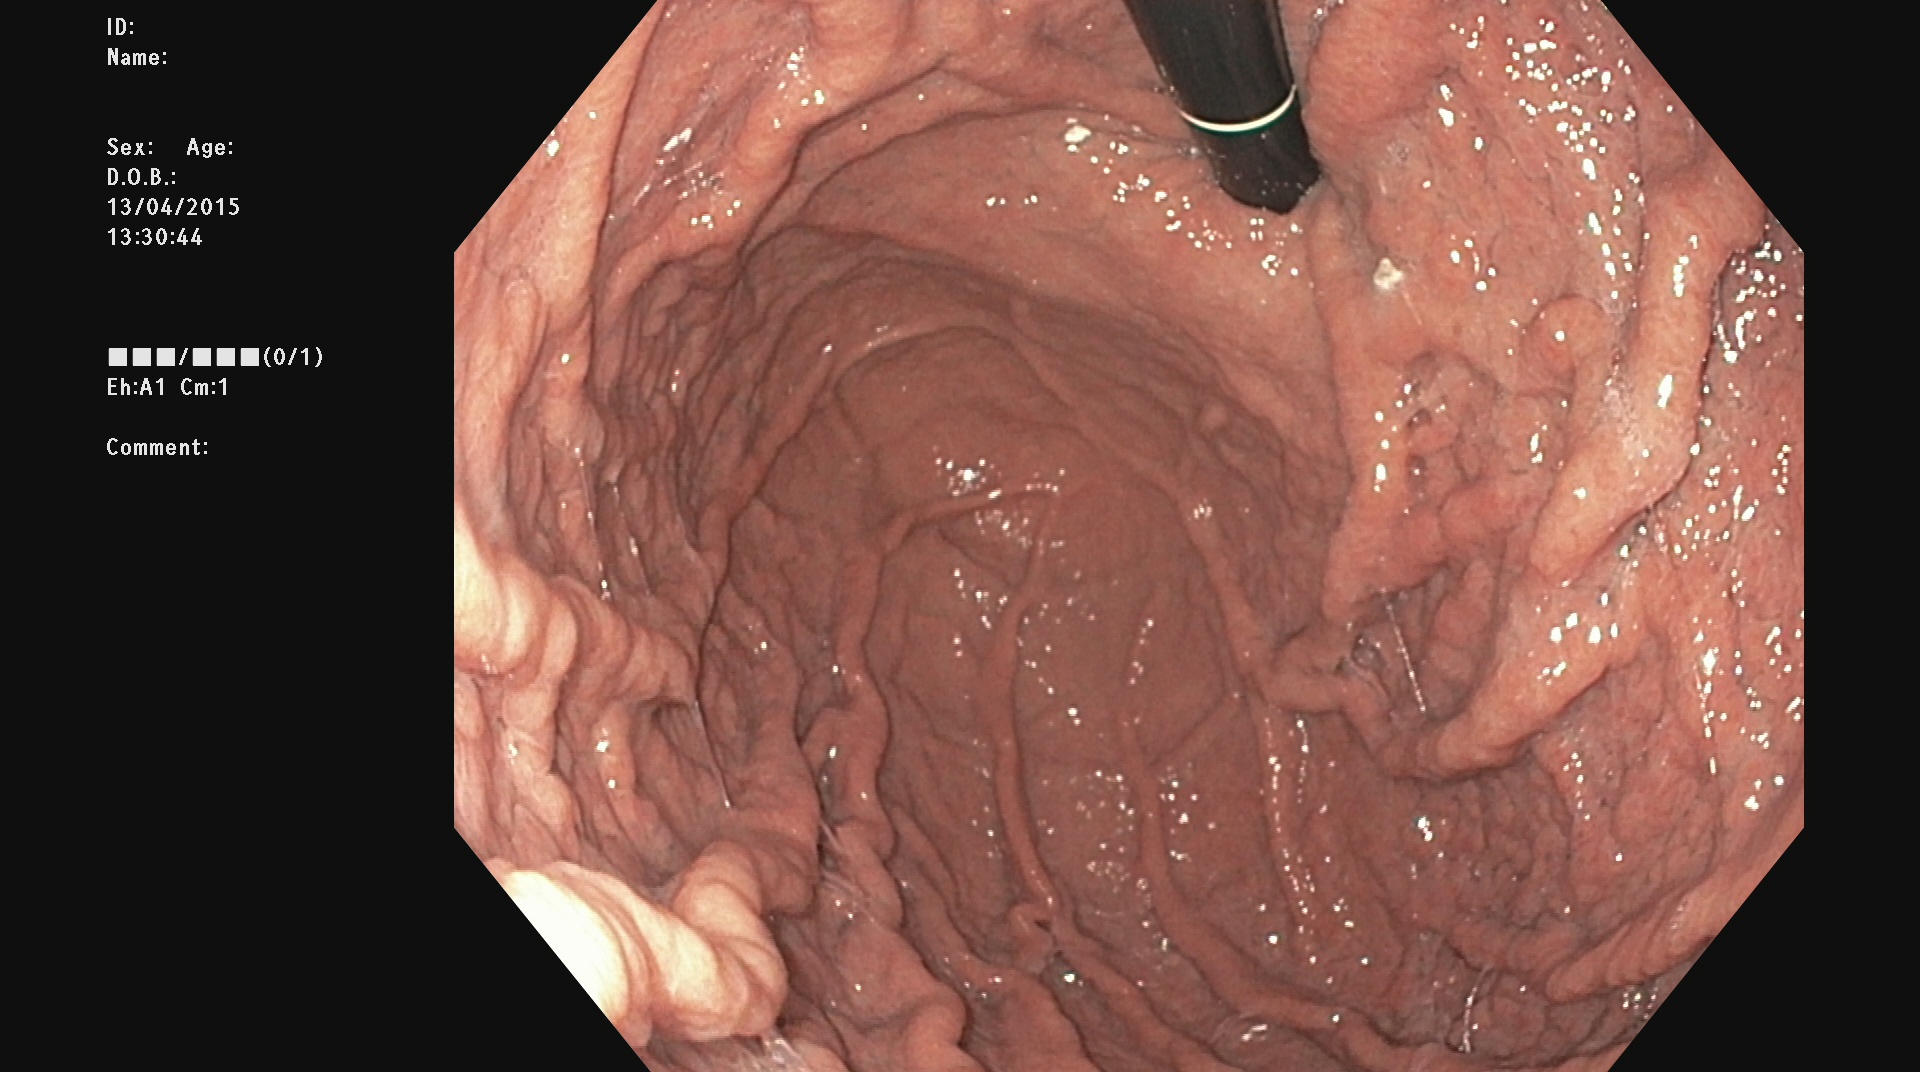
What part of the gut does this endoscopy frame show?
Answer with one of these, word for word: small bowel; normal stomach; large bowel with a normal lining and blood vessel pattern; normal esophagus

normal stomach